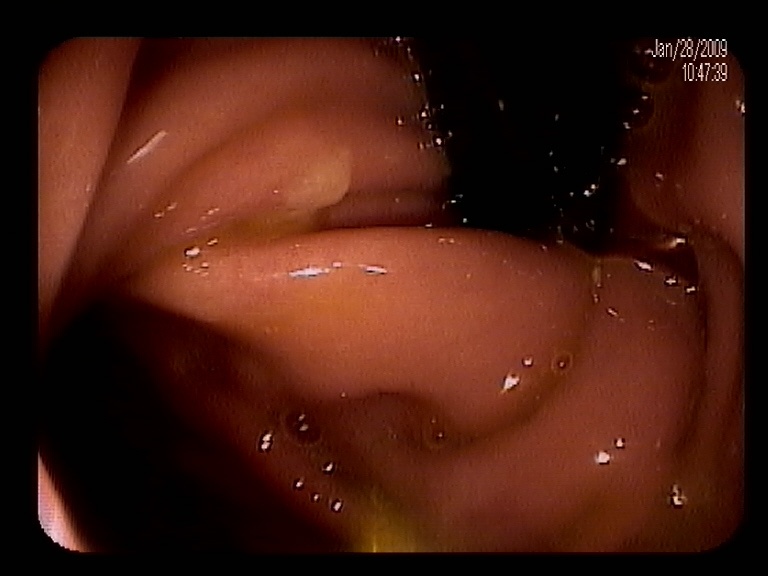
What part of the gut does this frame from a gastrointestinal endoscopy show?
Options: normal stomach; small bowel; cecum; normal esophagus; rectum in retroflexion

normal stomach